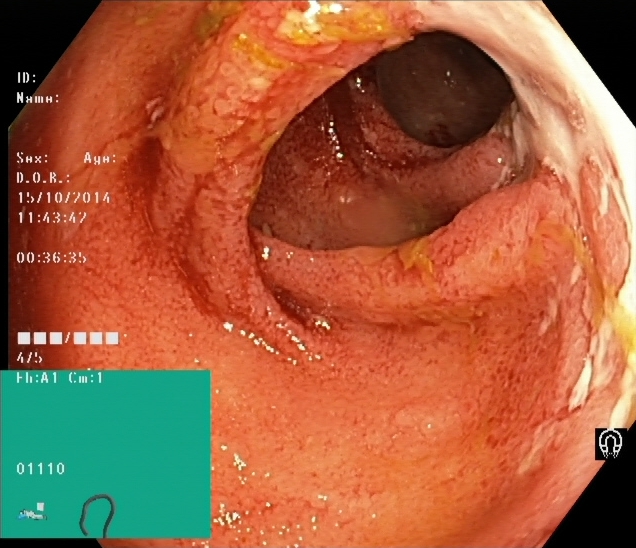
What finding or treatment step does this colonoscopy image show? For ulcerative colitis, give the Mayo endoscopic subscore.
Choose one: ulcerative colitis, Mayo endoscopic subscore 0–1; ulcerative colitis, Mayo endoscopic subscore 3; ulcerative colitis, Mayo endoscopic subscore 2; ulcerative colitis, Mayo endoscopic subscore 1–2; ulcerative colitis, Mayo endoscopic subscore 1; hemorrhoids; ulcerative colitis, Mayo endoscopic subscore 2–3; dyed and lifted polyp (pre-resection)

ulcerative colitis, Mayo endoscopic subscore 3